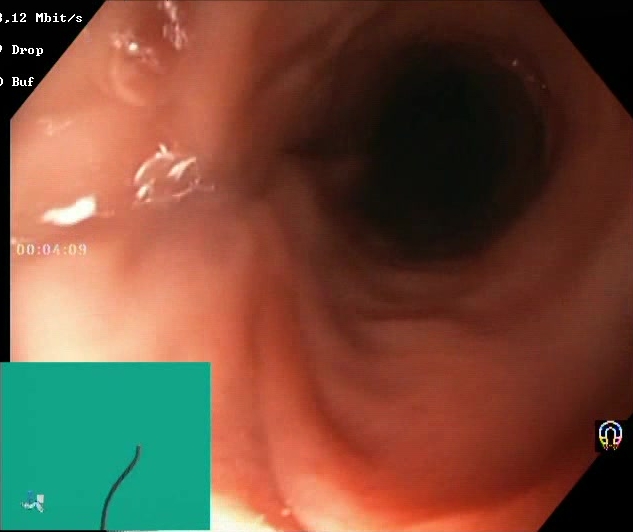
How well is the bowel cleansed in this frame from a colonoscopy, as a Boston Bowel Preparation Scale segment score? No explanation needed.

Boston Bowel Preparation Scale score 2–3 (adequate preparation)